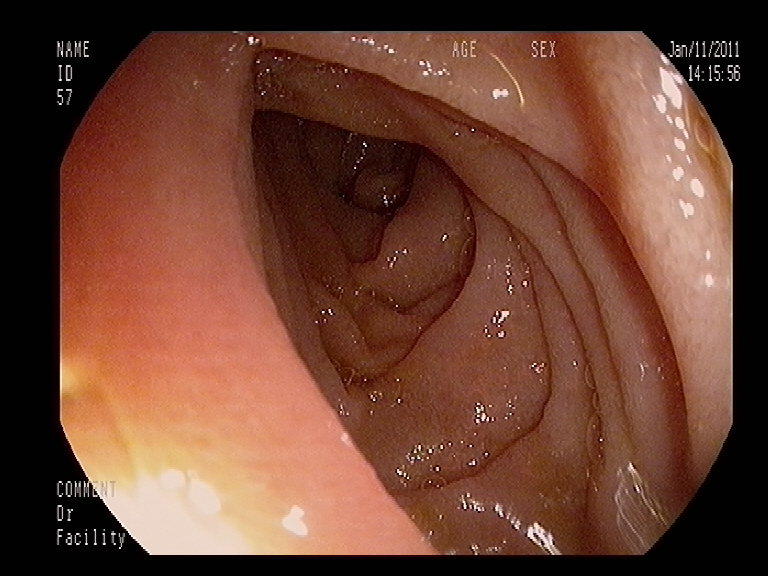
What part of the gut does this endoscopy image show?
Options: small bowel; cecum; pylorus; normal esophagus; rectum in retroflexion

small bowel